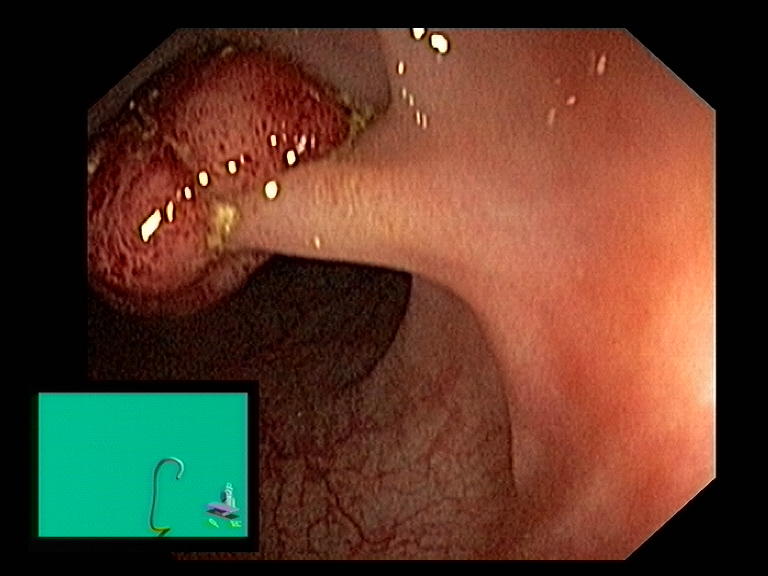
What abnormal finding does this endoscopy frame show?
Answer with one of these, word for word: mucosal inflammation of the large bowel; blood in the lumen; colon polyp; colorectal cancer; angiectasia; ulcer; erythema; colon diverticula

colon polyp